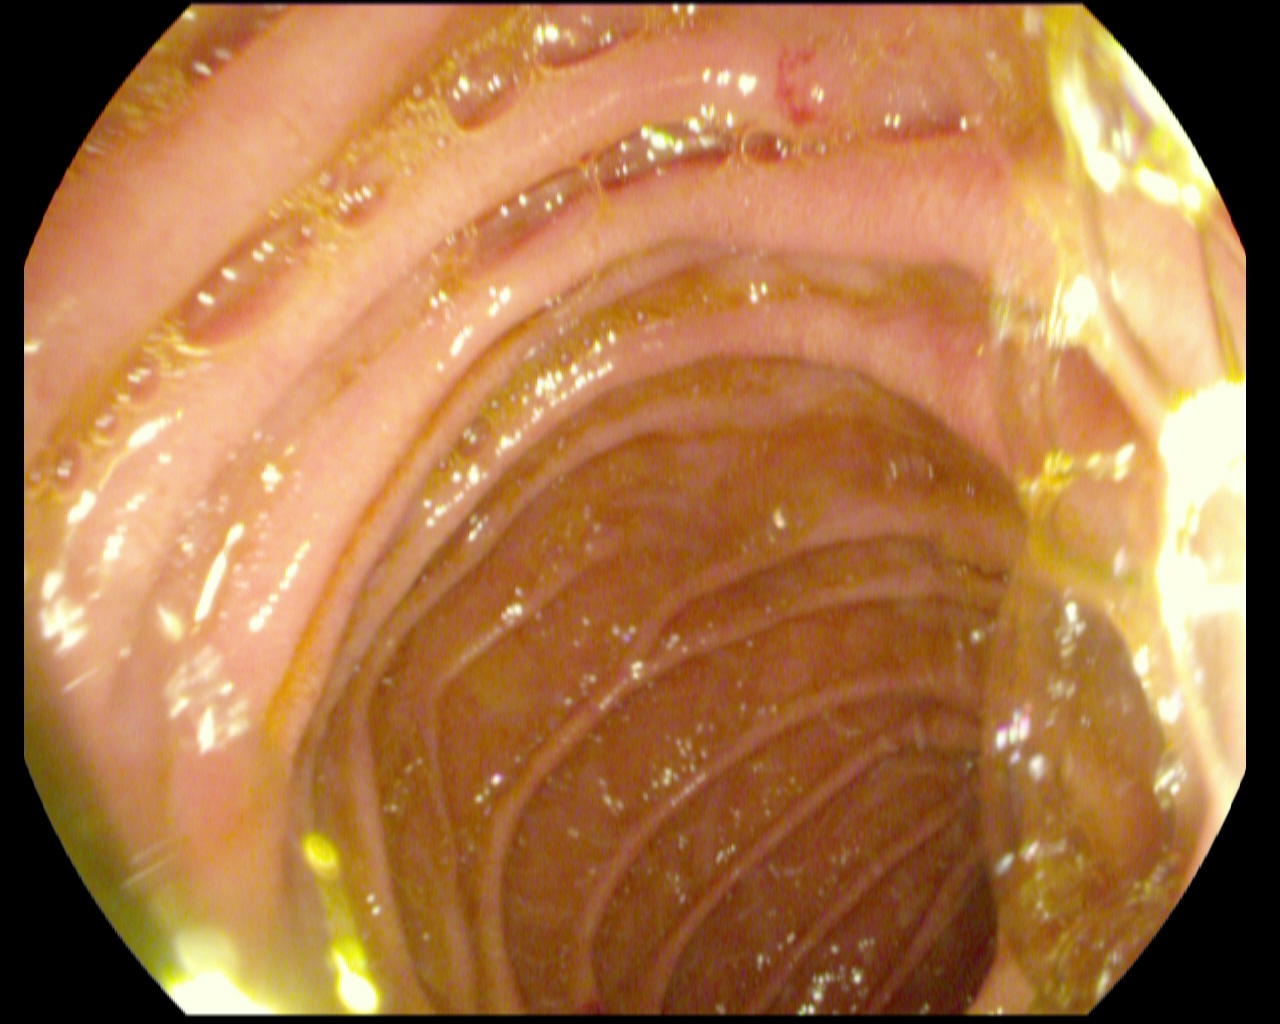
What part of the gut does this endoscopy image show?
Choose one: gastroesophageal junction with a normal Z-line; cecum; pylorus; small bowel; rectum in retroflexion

small bowel